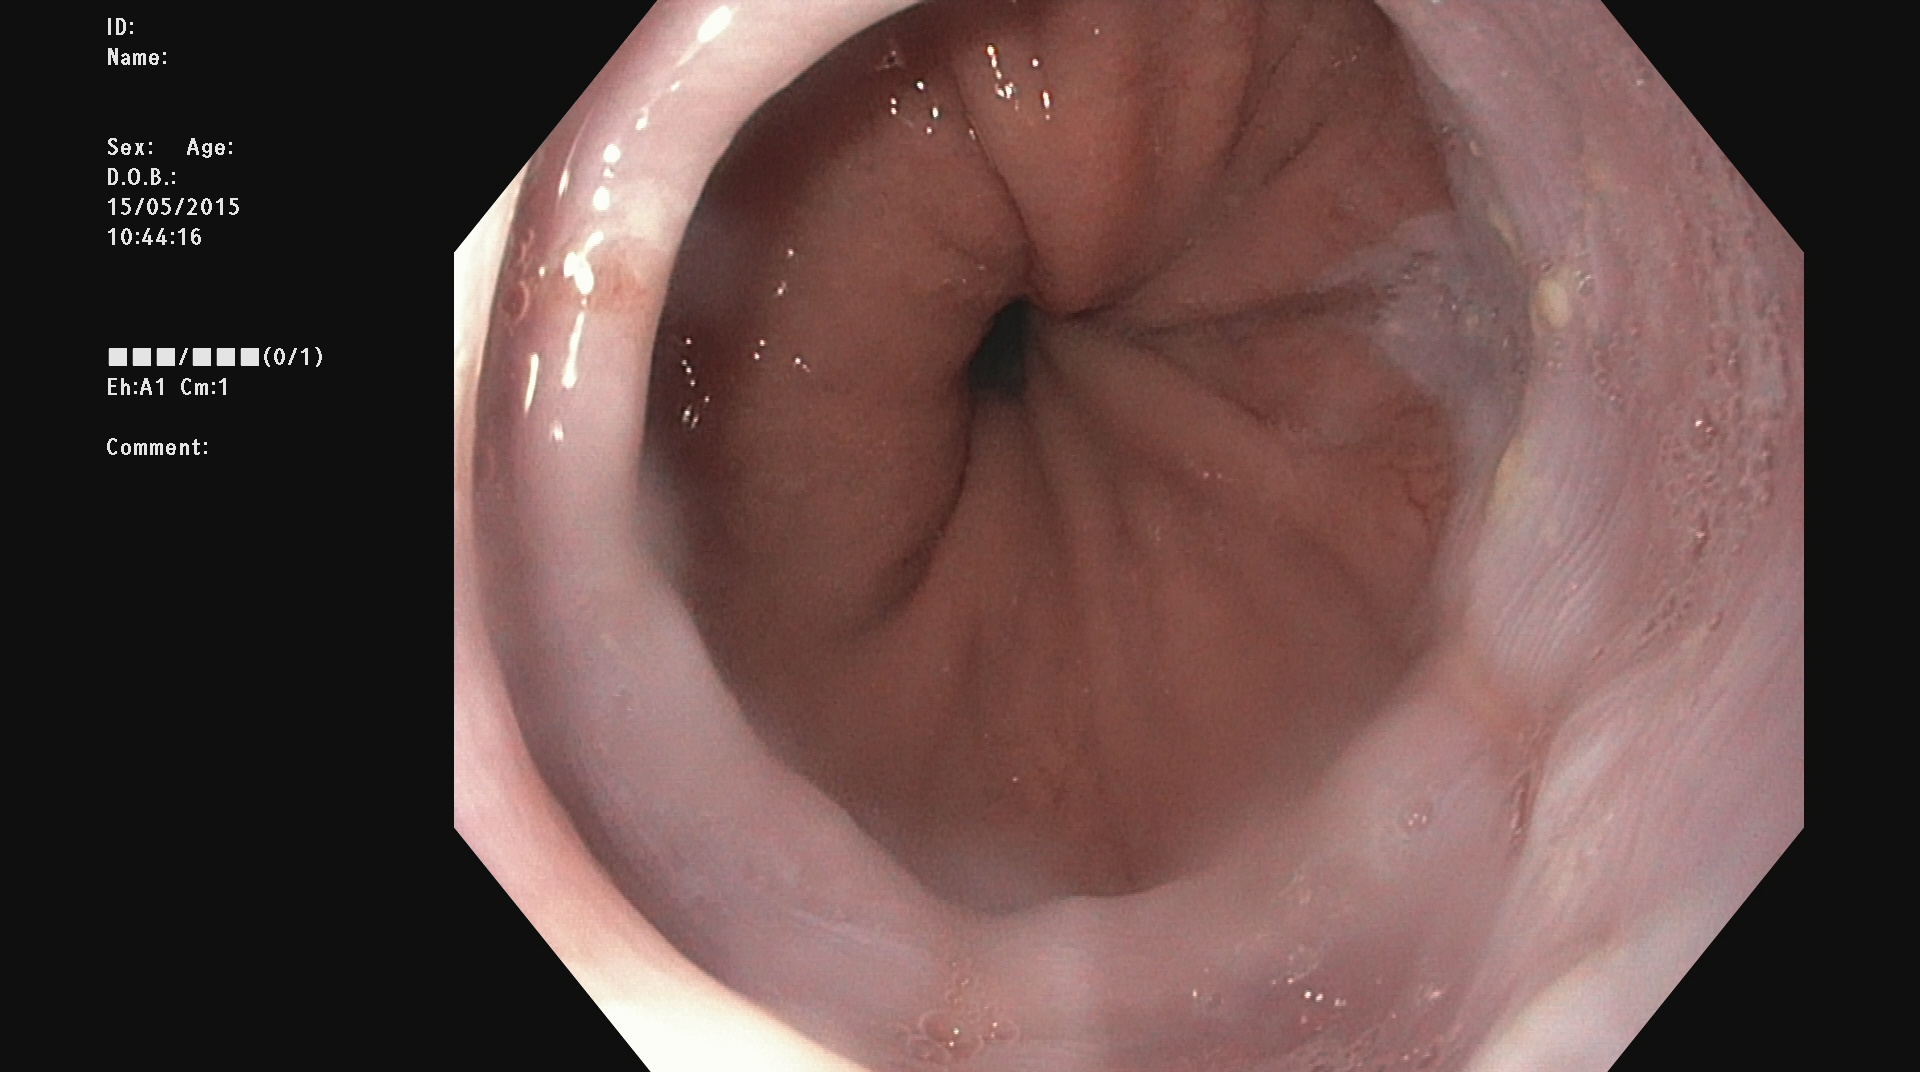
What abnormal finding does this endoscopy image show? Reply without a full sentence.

esophagitis